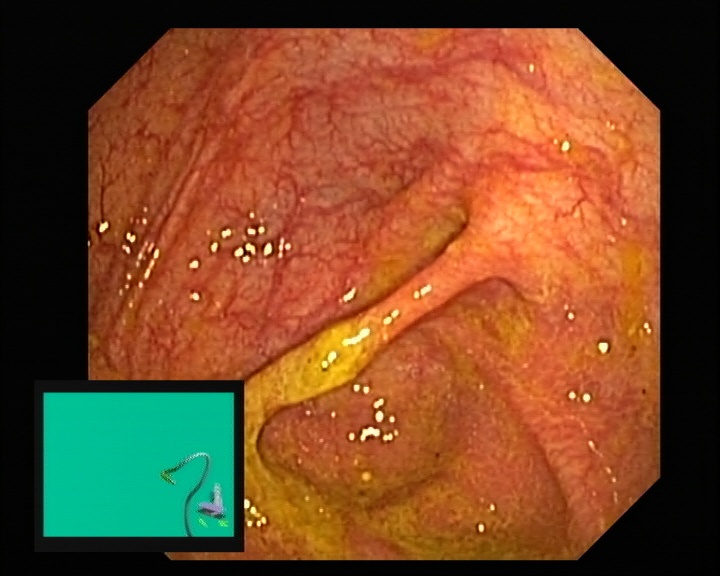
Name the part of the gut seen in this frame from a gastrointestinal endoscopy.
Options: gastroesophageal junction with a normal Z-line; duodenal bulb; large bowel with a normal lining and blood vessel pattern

large bowel with a normal lining and blood vessel pattern